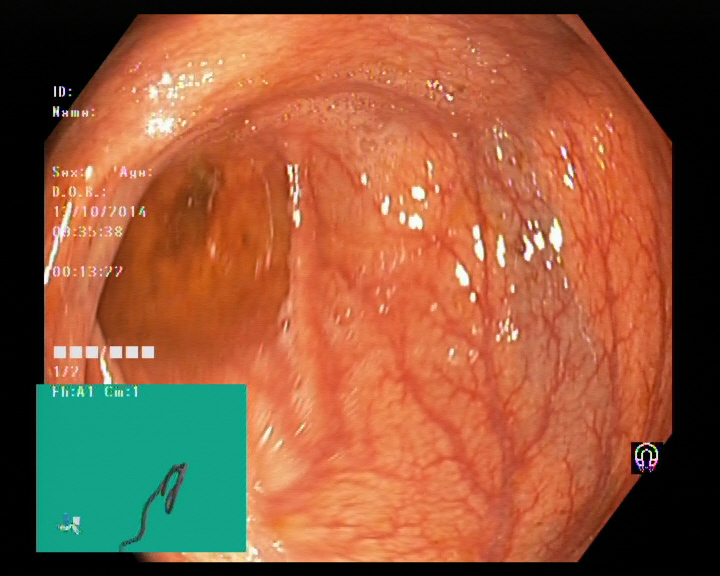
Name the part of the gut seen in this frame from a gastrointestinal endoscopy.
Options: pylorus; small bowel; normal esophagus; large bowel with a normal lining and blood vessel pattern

large bowel with a normal lining and blood vessel pattern